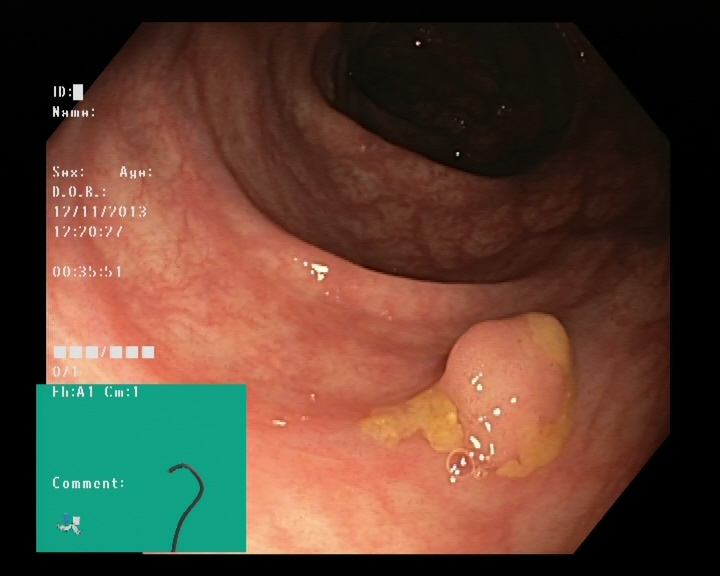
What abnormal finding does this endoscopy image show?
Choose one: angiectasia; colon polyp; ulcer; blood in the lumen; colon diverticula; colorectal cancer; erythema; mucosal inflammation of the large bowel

colon polyp